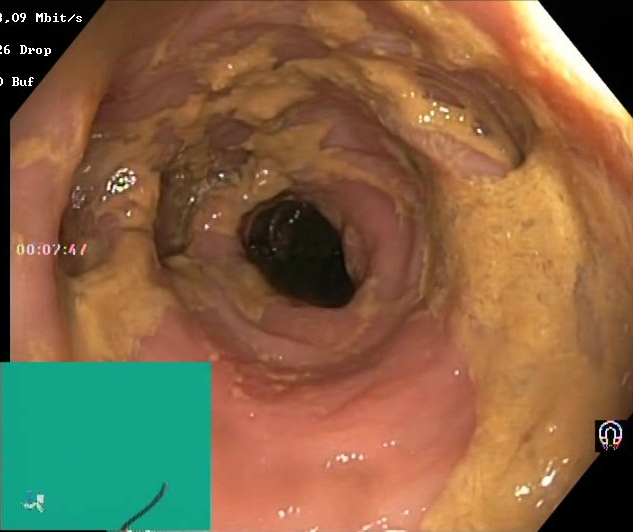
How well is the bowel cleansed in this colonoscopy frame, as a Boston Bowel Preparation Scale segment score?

Boston Bowel Preparation Scale score 0–1 (inadequate preparation)